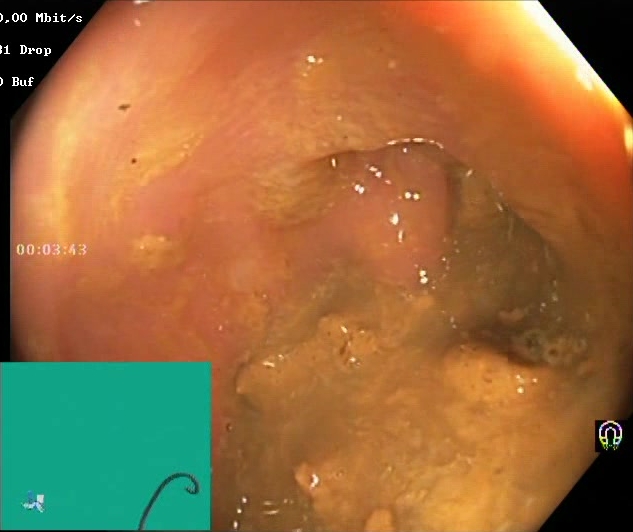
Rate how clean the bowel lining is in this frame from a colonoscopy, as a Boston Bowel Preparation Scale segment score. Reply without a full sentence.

Boston Bowel Preparation Scale score 0–1 (inadequate preparation)